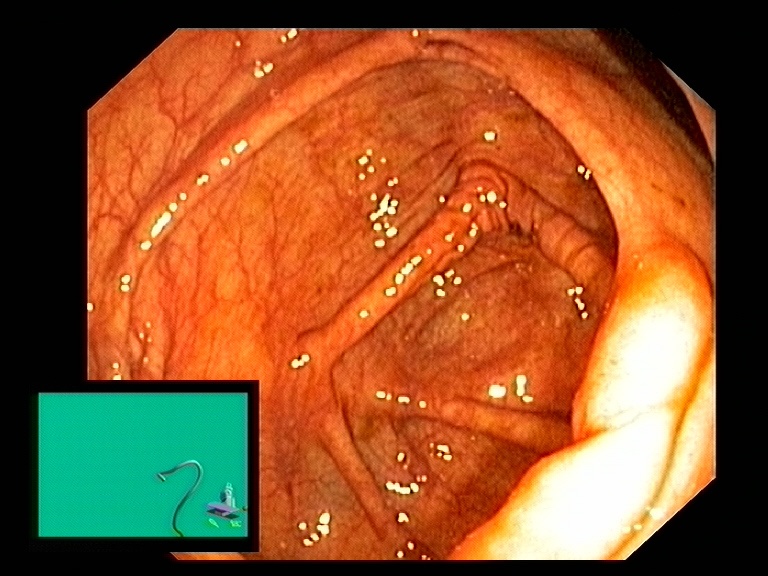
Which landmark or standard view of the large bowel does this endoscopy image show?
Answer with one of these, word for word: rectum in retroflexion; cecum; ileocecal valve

ileocecal valve